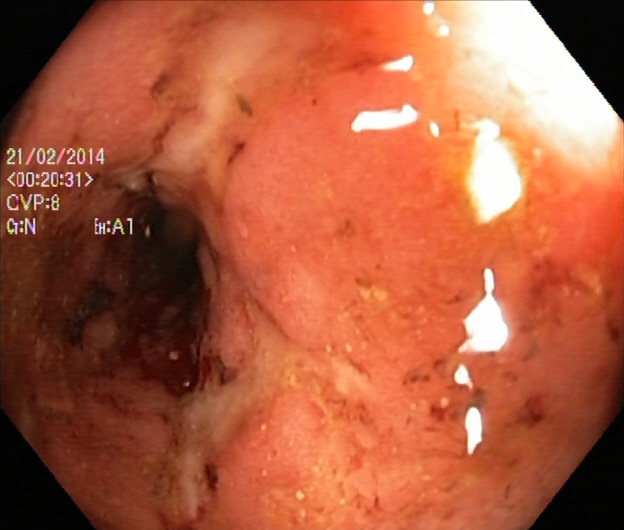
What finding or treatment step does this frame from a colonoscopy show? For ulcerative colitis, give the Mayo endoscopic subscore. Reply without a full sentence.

ulcerative colitis, Mayo endoscopic subscore 2–3